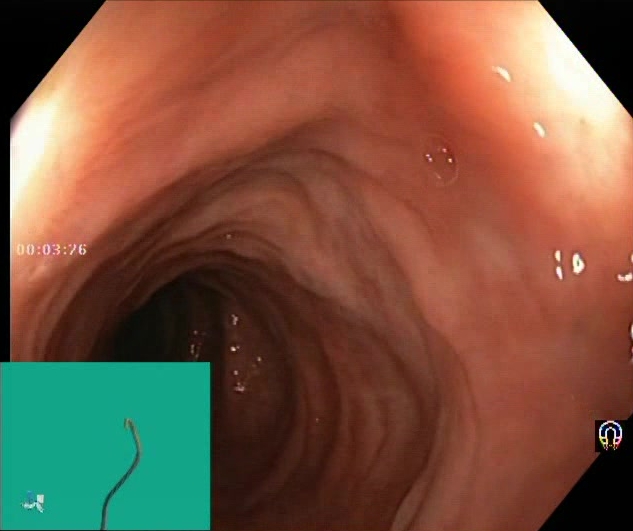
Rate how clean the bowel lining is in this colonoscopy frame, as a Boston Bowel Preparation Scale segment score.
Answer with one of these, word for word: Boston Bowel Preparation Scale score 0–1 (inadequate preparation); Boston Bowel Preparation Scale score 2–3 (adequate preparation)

Boston Bowel Preparation Scale score 2–3 (adequate preparation)